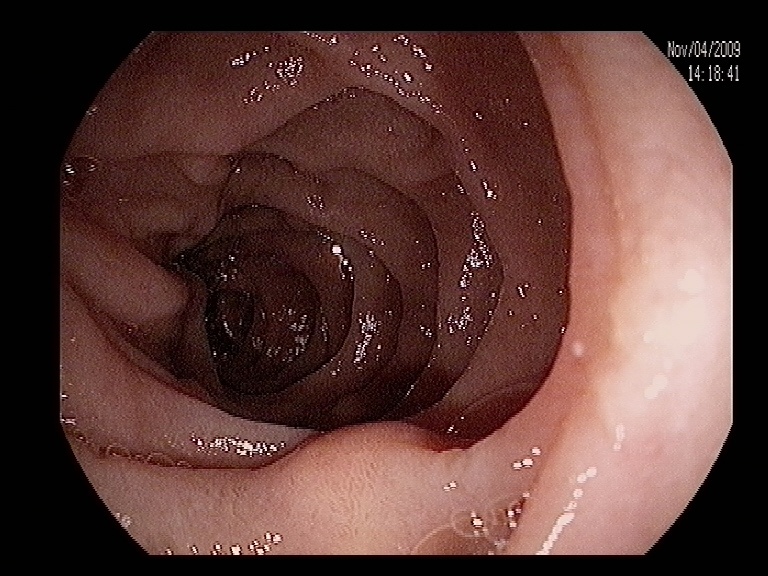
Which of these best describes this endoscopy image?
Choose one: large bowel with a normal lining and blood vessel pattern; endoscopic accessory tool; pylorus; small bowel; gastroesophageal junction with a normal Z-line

small bowel